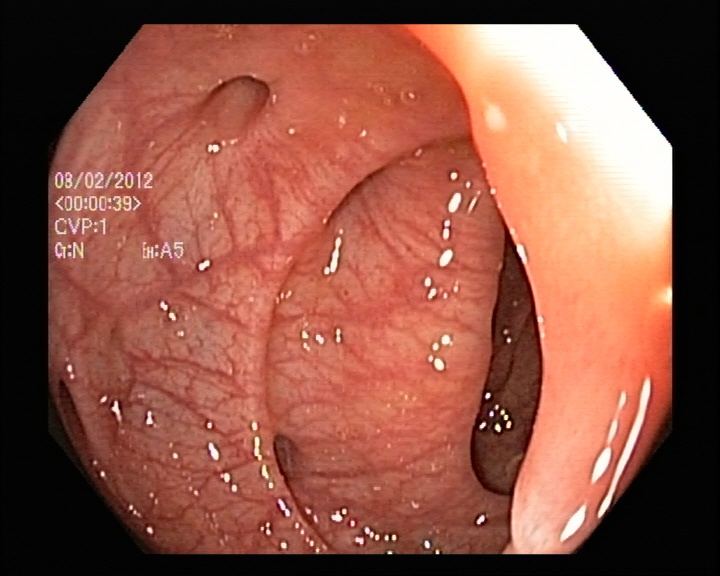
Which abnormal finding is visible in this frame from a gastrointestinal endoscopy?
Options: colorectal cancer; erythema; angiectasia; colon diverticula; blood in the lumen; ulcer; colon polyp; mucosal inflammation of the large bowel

colon diverticula